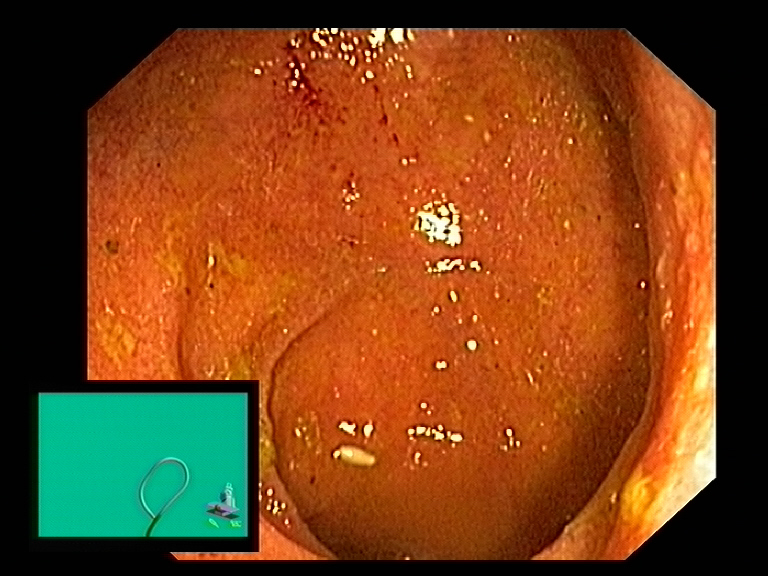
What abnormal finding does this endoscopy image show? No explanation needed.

mucosal inflammation of the large bowel